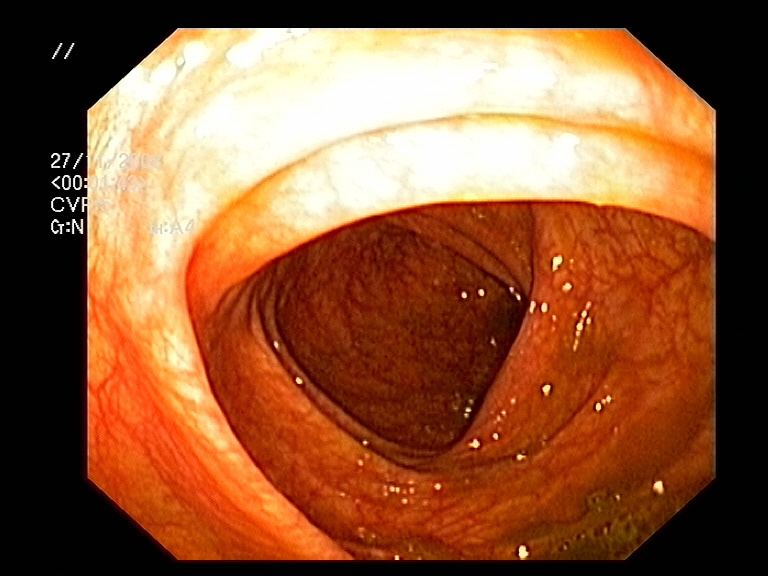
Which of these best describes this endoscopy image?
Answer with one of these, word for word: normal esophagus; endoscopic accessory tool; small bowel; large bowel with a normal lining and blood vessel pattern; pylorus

large bowel with a normal lining and blood vessel pattern